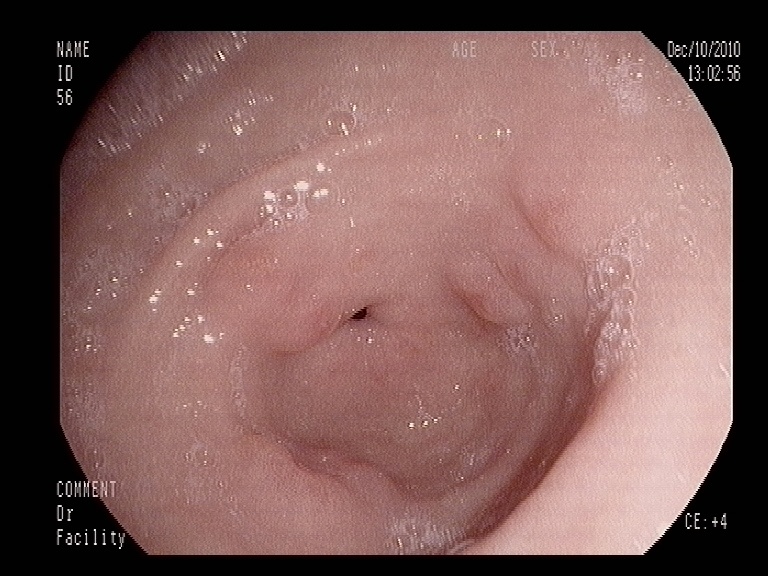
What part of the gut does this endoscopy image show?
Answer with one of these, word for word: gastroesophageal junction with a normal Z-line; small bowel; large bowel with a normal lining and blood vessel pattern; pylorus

pylorus